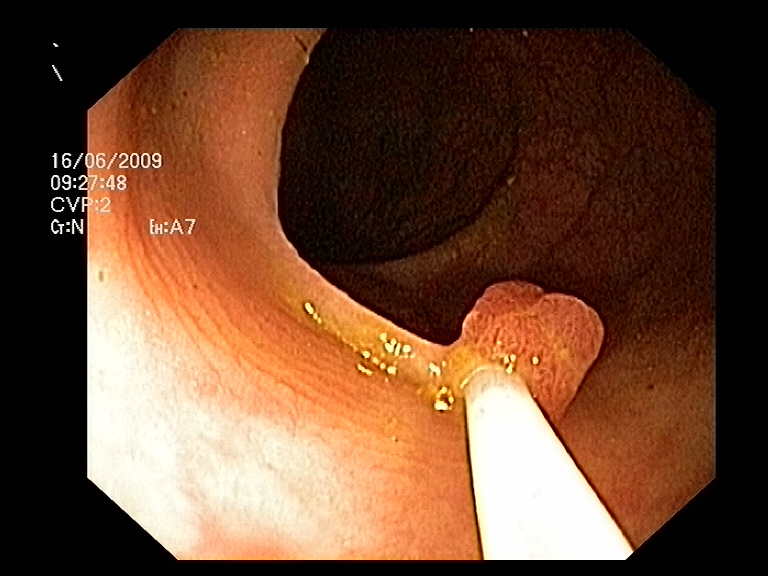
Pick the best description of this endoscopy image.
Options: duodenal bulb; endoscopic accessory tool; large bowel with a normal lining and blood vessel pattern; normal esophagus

endoscopic accessory tool